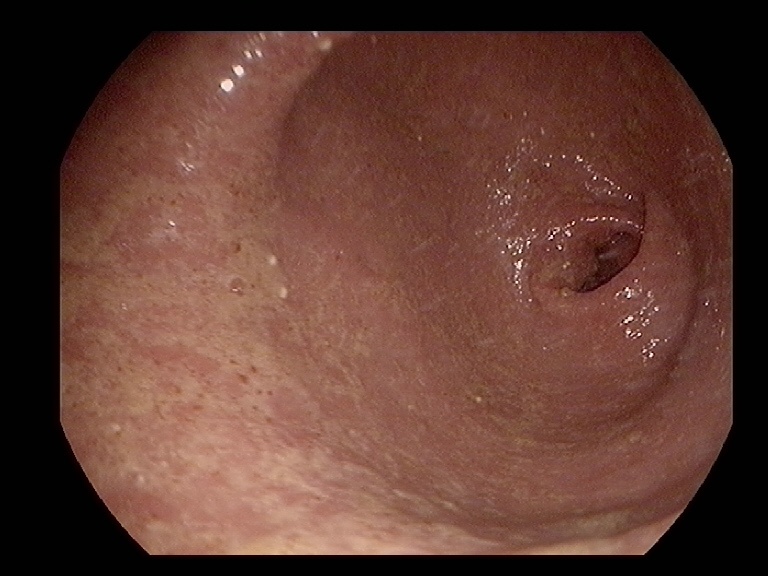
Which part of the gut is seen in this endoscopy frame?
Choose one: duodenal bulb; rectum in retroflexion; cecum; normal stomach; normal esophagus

normal stomach